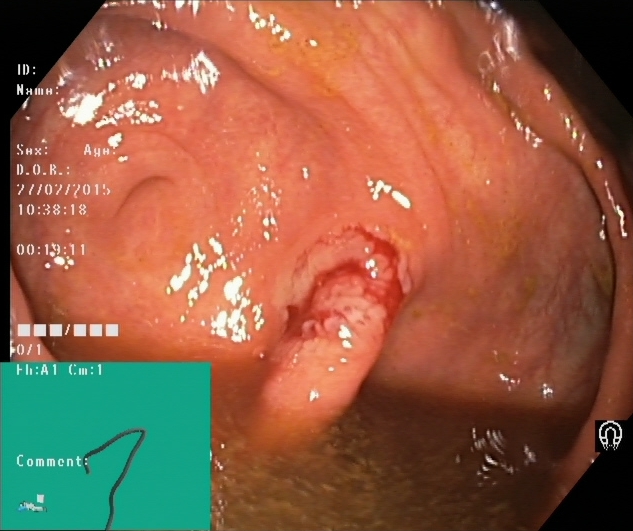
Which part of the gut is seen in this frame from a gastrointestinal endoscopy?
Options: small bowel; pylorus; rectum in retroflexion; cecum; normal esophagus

cecum